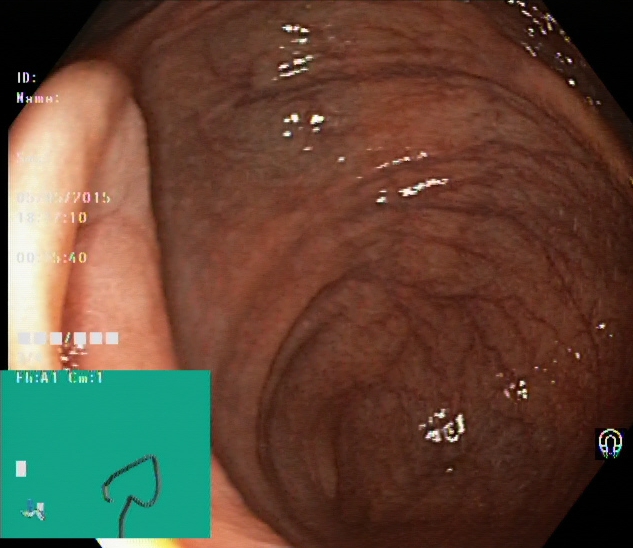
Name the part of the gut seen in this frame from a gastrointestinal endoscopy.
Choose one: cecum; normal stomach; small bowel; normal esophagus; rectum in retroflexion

cecum